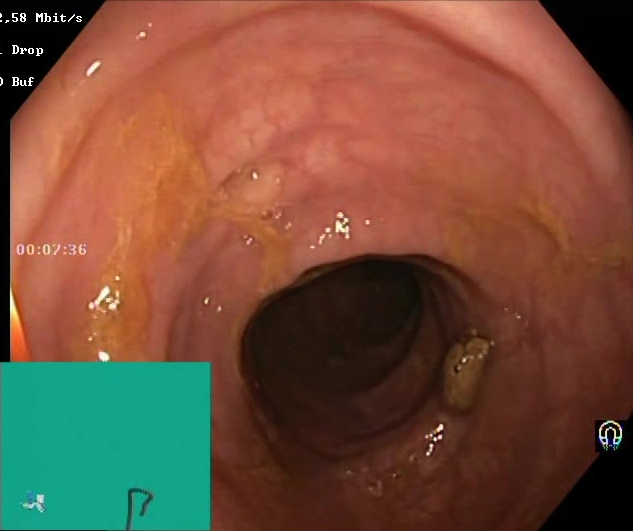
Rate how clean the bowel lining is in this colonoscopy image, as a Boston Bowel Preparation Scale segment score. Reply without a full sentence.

Boston Bowel Preparation Scale score 2–3 (adequate preparation)